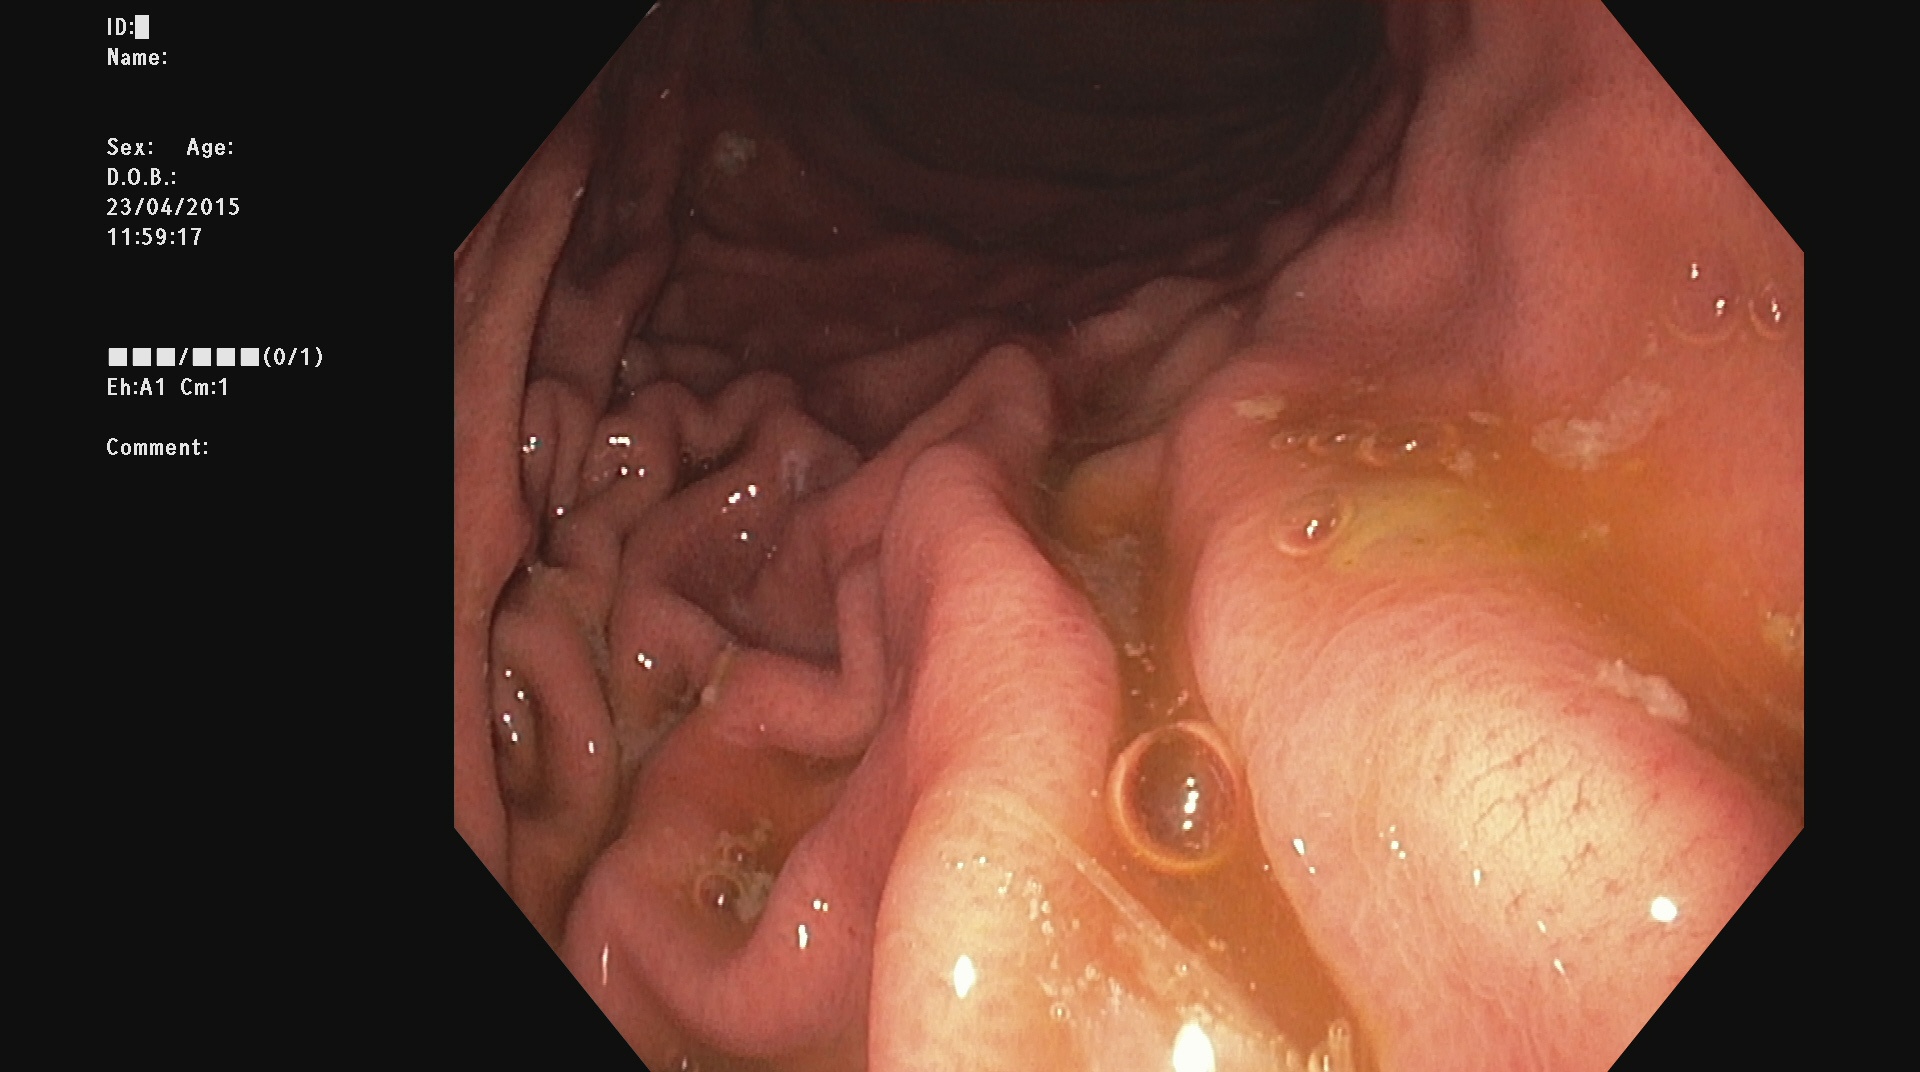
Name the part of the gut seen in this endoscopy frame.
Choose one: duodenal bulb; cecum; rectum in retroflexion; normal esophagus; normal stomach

normal stomach